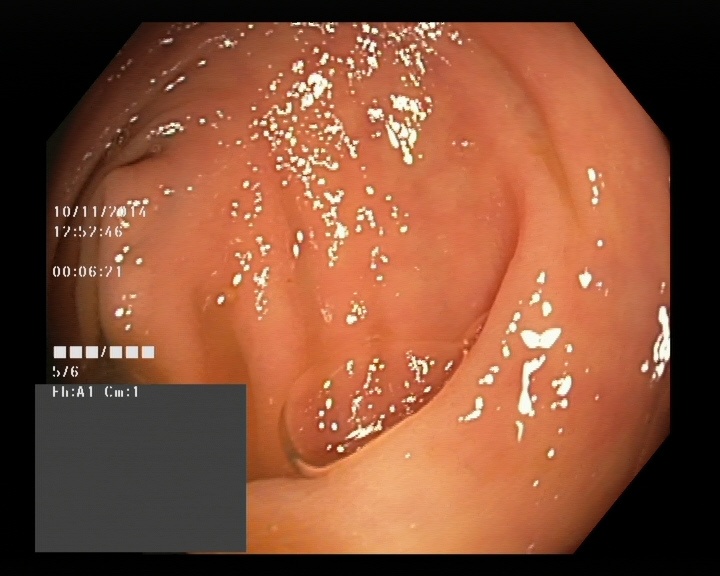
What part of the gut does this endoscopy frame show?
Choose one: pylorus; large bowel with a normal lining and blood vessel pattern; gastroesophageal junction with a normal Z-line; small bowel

large bowel with a normal lining and blood vessel pattern